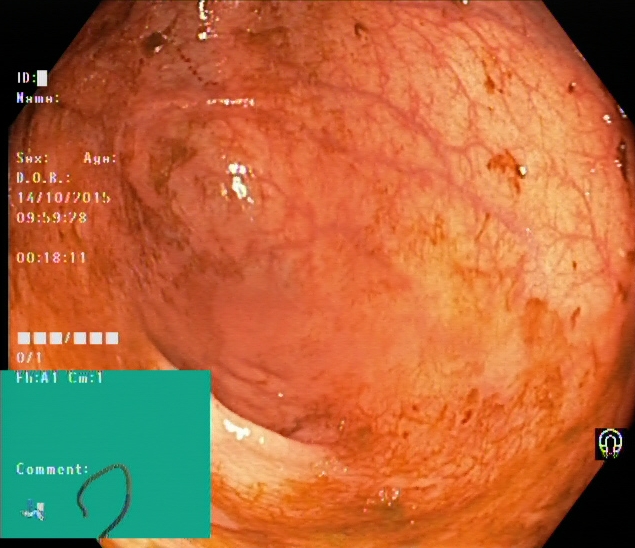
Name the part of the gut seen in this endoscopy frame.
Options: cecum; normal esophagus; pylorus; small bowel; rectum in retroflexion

cecum